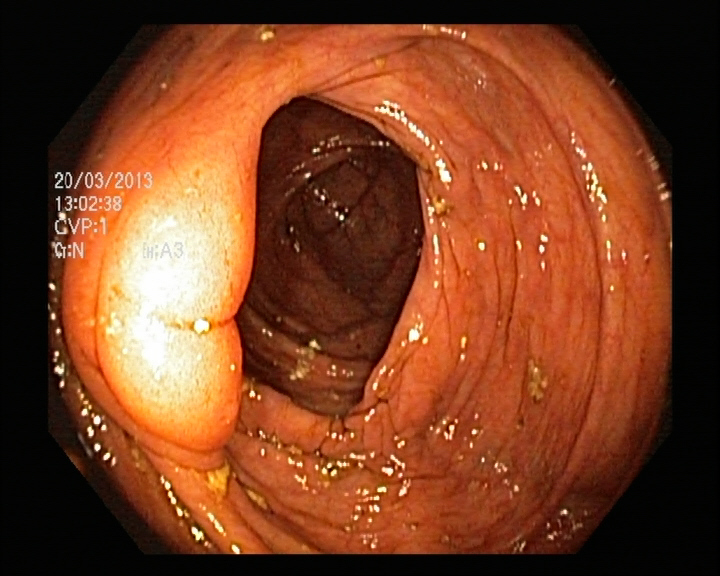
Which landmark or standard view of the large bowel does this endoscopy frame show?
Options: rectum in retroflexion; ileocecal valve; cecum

ileocecal valve